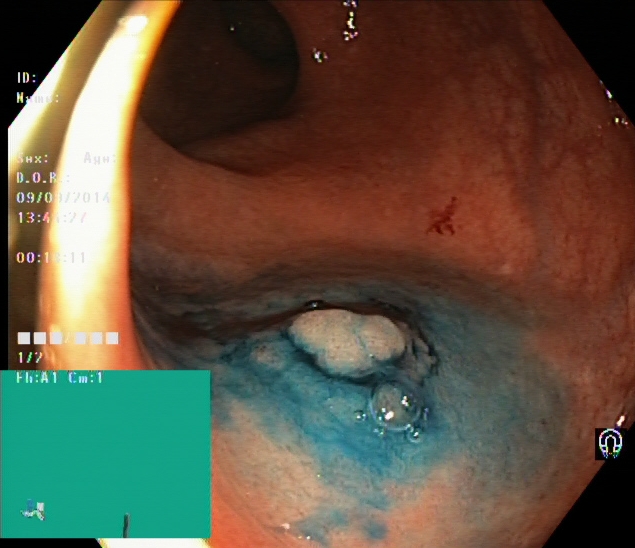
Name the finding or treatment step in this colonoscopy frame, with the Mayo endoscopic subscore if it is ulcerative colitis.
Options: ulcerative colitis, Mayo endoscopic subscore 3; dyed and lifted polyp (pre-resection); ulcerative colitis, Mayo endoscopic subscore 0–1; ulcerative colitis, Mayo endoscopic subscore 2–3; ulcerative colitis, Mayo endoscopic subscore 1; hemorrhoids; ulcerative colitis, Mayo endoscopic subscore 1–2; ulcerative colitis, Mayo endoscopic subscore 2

dyed and lifted polyp (pre-resection)